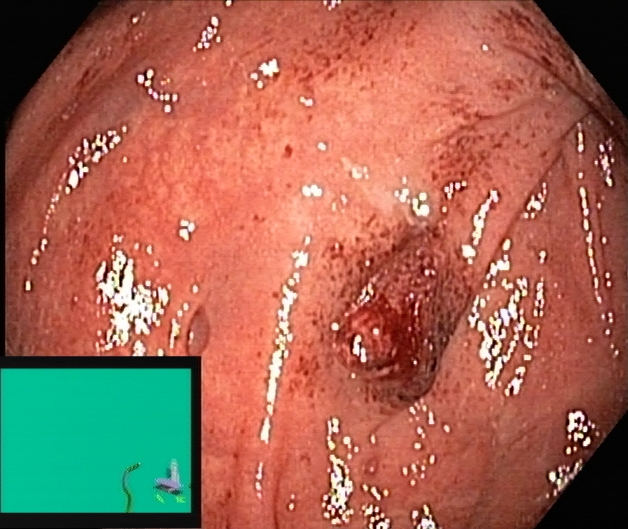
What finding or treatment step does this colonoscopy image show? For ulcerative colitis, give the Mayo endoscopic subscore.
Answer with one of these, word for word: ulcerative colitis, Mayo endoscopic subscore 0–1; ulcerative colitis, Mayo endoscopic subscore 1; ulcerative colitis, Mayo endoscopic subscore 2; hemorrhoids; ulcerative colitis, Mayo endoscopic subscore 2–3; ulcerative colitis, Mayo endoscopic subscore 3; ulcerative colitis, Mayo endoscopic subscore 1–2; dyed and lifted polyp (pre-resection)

ulcerative colitis, Mayo endoscopic subscore 1–2